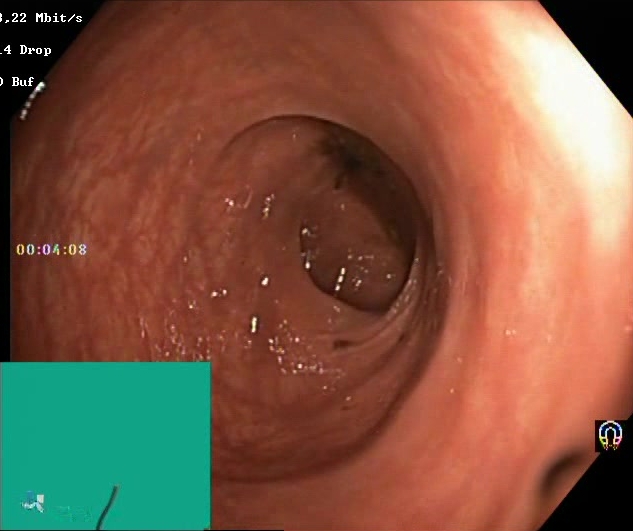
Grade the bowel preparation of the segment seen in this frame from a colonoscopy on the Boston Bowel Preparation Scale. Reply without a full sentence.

Boston Bowel Preparation Scale score 2–3 (adequate preparation)